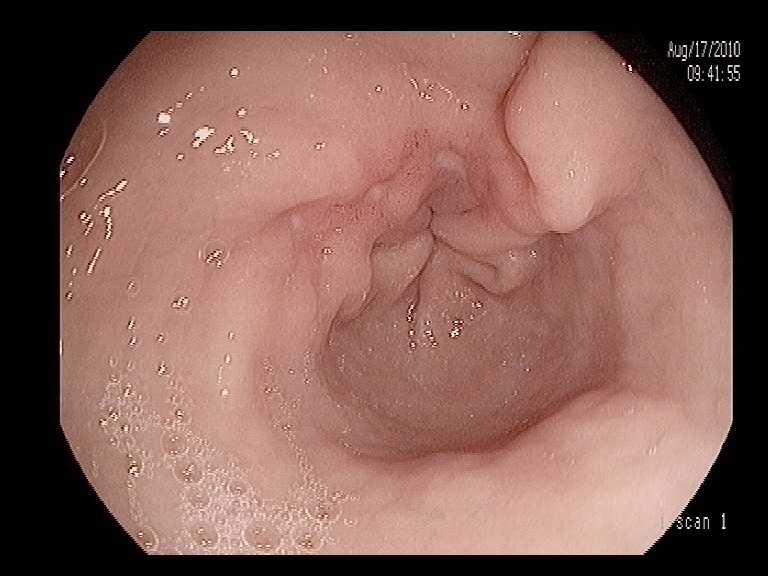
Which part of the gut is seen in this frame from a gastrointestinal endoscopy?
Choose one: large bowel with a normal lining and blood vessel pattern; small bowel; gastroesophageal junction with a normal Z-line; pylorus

pylorus